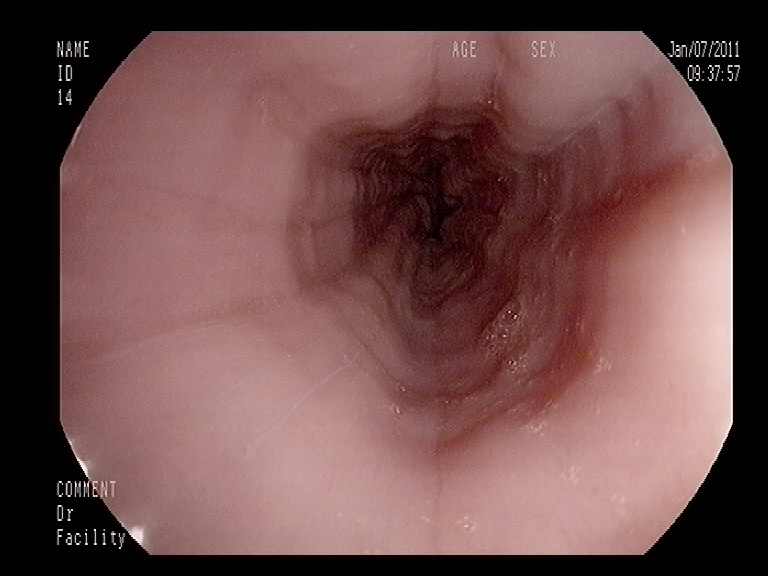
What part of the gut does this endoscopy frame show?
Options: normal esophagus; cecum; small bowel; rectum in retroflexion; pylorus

normal esophagus